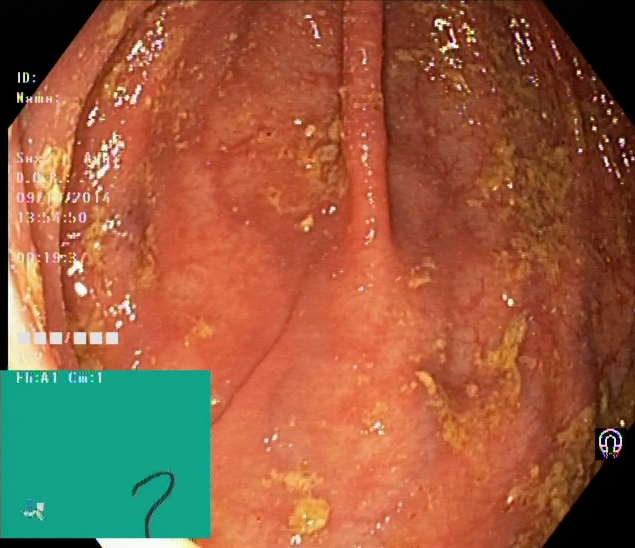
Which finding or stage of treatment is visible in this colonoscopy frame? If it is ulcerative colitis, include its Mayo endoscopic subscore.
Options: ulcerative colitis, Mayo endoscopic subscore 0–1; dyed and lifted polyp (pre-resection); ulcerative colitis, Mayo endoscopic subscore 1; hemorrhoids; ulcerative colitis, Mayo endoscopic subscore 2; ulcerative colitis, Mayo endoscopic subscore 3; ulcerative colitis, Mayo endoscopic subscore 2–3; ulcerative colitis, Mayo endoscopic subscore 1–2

ulcerative colitis, Mayo endoscopic subscore 1